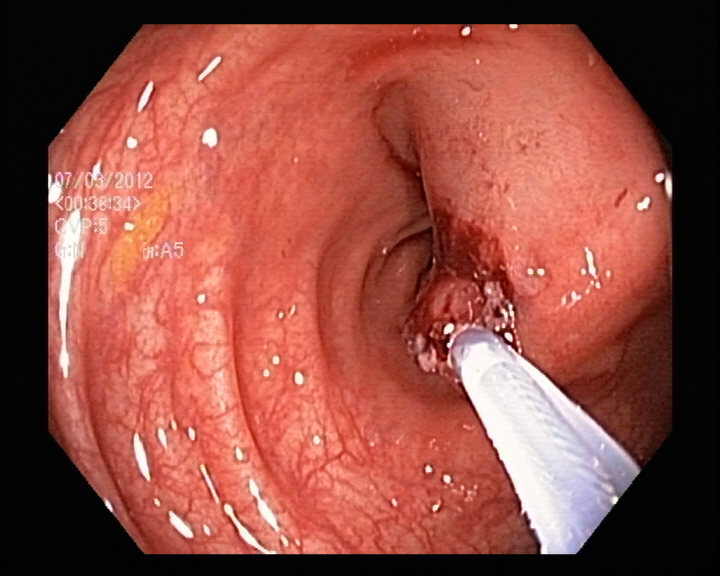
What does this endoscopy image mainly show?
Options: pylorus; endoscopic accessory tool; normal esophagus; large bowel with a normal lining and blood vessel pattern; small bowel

endoscopic accessory tool